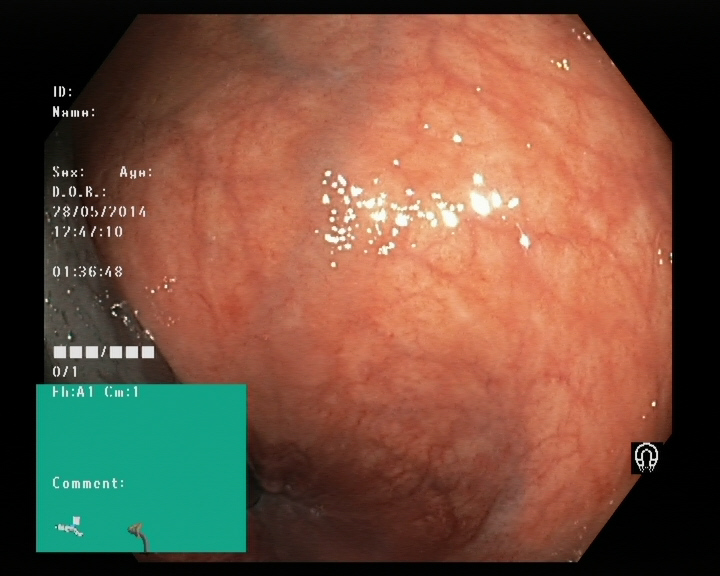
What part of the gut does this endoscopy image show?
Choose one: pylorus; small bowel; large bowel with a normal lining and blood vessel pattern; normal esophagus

large bowel with a normal lining and blood vessel pattern